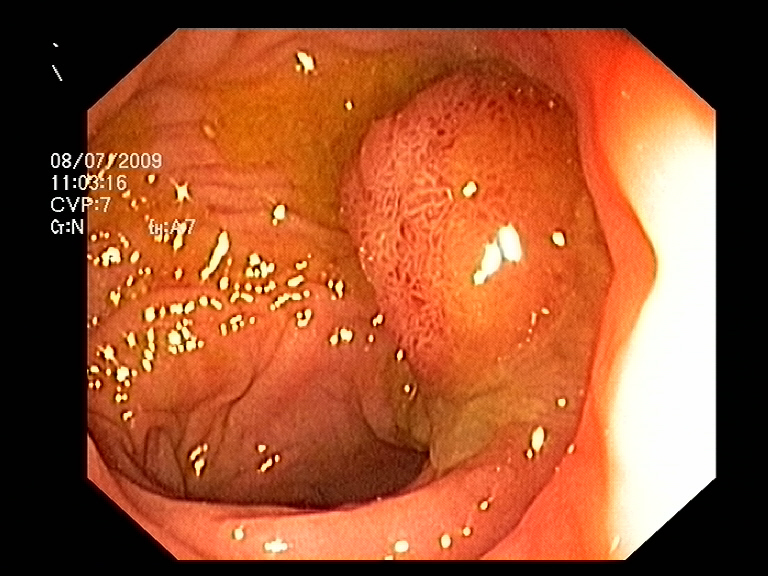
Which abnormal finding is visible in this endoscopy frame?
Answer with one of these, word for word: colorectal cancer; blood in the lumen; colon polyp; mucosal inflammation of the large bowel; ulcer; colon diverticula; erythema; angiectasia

colon polyp